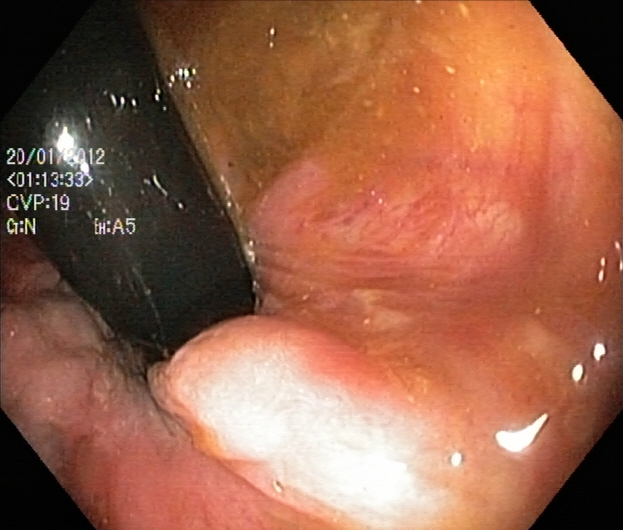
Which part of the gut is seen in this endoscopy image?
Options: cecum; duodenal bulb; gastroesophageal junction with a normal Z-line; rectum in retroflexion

rectum in retroflexion